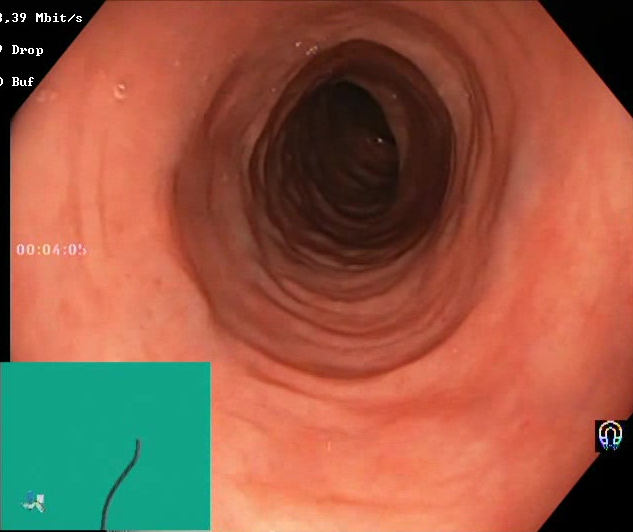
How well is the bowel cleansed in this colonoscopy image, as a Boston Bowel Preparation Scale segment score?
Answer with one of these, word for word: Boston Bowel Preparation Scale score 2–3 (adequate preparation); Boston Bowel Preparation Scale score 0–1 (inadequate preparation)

Boston Bowel Preparation Scale score 2–3 (adequate preparation)